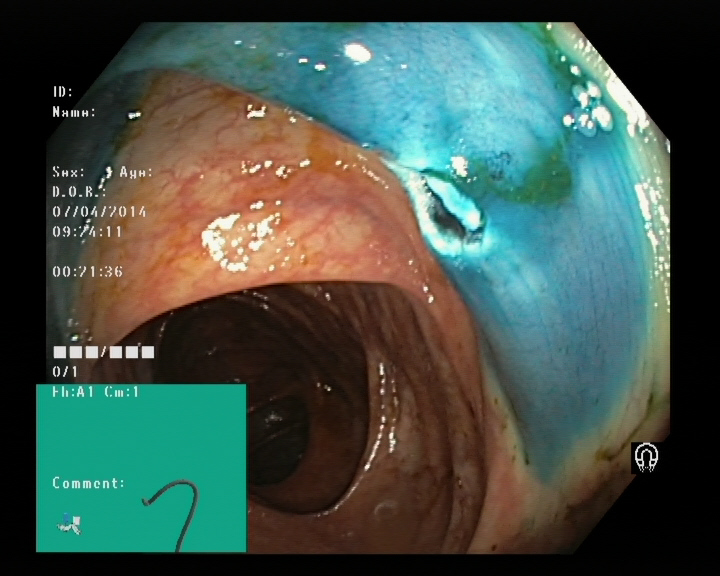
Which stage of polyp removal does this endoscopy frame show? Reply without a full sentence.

dyed resection margin (post-polypectomy)